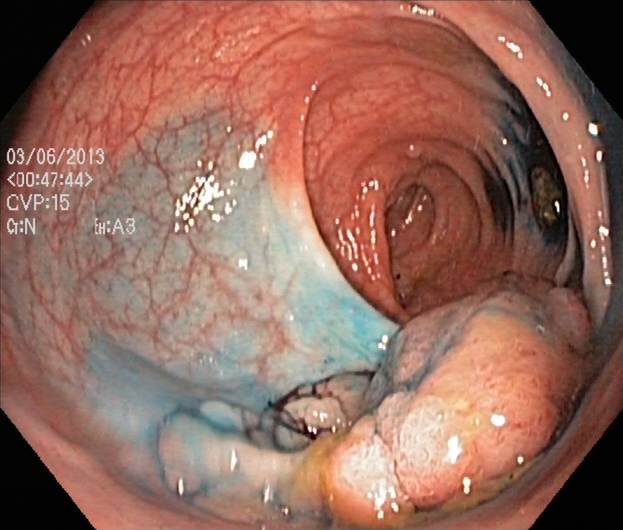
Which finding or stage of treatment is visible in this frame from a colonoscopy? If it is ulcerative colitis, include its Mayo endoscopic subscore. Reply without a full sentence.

dyed and lifted polyp (pre-resection)